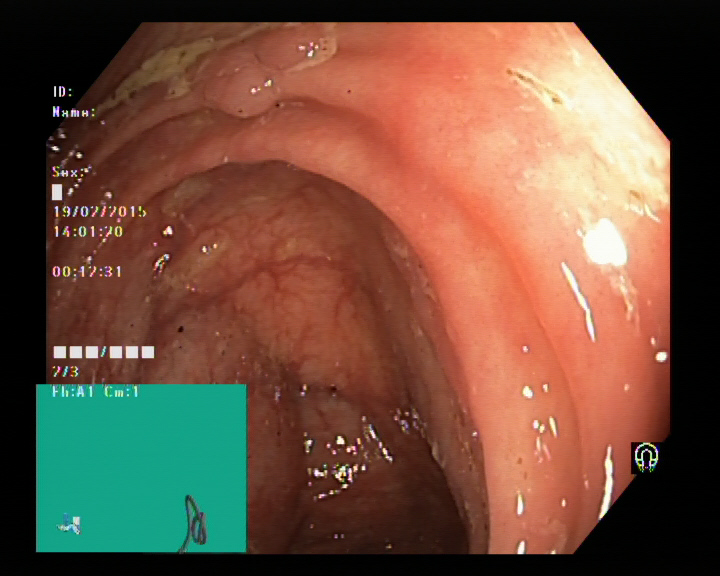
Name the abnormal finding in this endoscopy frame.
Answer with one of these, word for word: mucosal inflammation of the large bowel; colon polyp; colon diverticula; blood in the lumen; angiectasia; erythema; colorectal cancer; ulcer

colon polyp